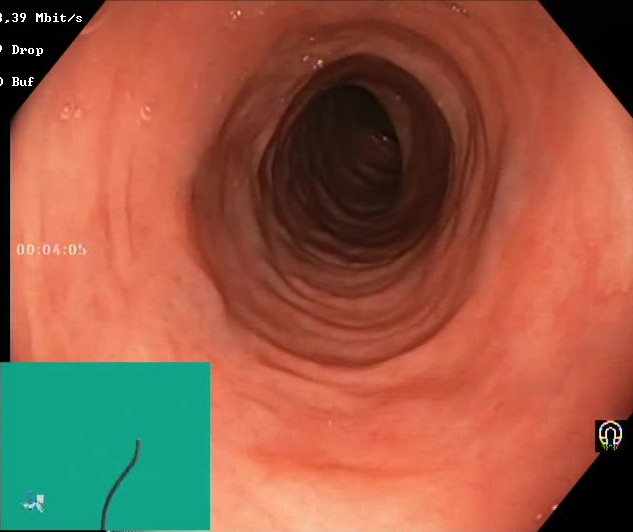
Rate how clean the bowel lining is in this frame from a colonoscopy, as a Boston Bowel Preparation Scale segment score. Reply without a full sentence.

Boston Bowel Preparation Scale score 2–3 (adequate preparation)